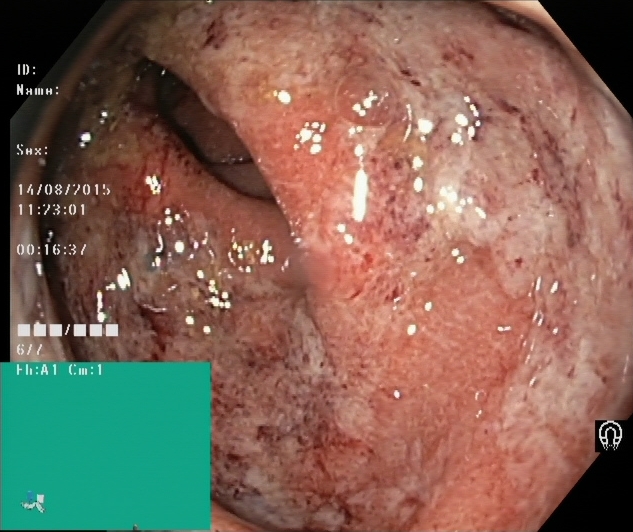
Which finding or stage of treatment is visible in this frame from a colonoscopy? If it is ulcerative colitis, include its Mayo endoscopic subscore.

ulcerative colitis, Mayo endoscopic subscore 2